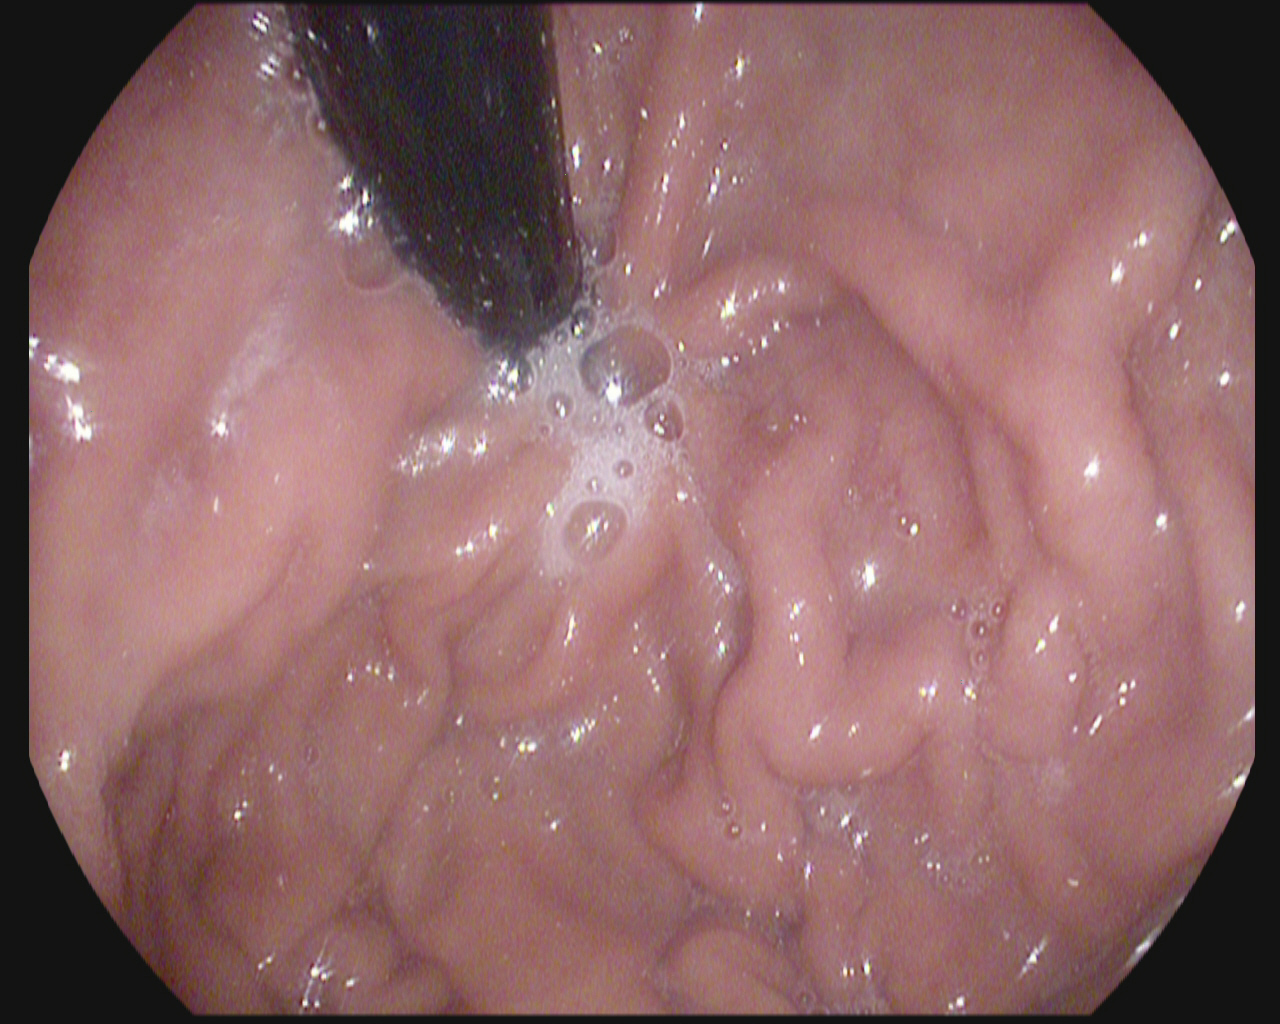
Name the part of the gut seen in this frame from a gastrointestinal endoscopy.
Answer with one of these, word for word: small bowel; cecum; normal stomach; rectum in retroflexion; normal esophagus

normal stomach